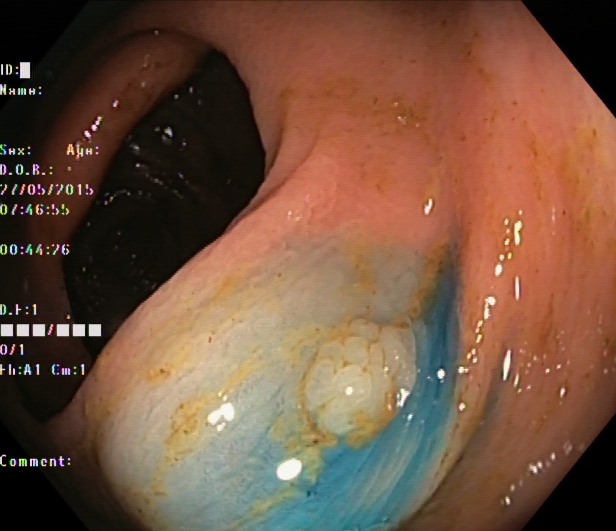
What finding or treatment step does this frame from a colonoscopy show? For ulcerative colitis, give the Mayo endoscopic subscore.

dyed and lifted polyp (pre-resection)